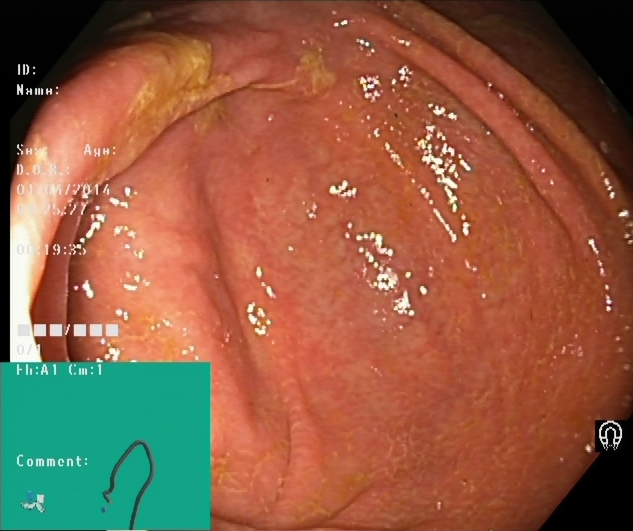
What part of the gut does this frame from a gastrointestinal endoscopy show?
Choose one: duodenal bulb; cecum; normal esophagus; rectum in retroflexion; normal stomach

cecum